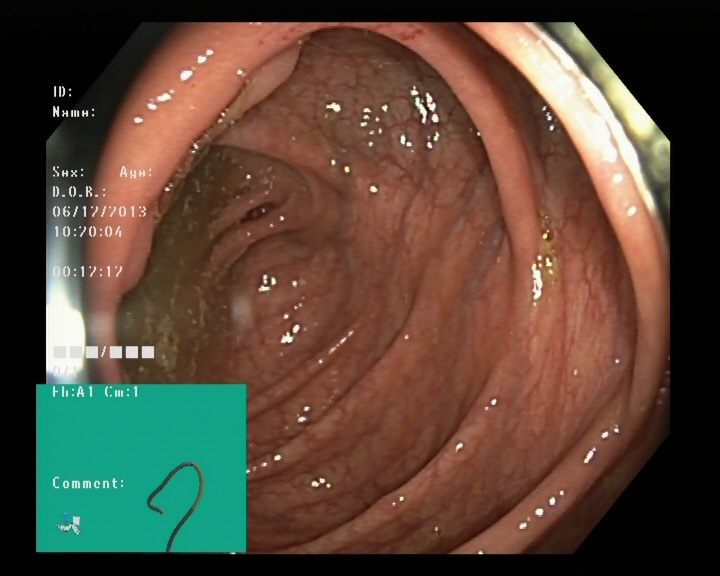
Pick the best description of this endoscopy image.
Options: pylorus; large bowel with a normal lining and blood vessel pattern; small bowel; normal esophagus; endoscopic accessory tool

large bowel with a normal lining and blood vessel pattern